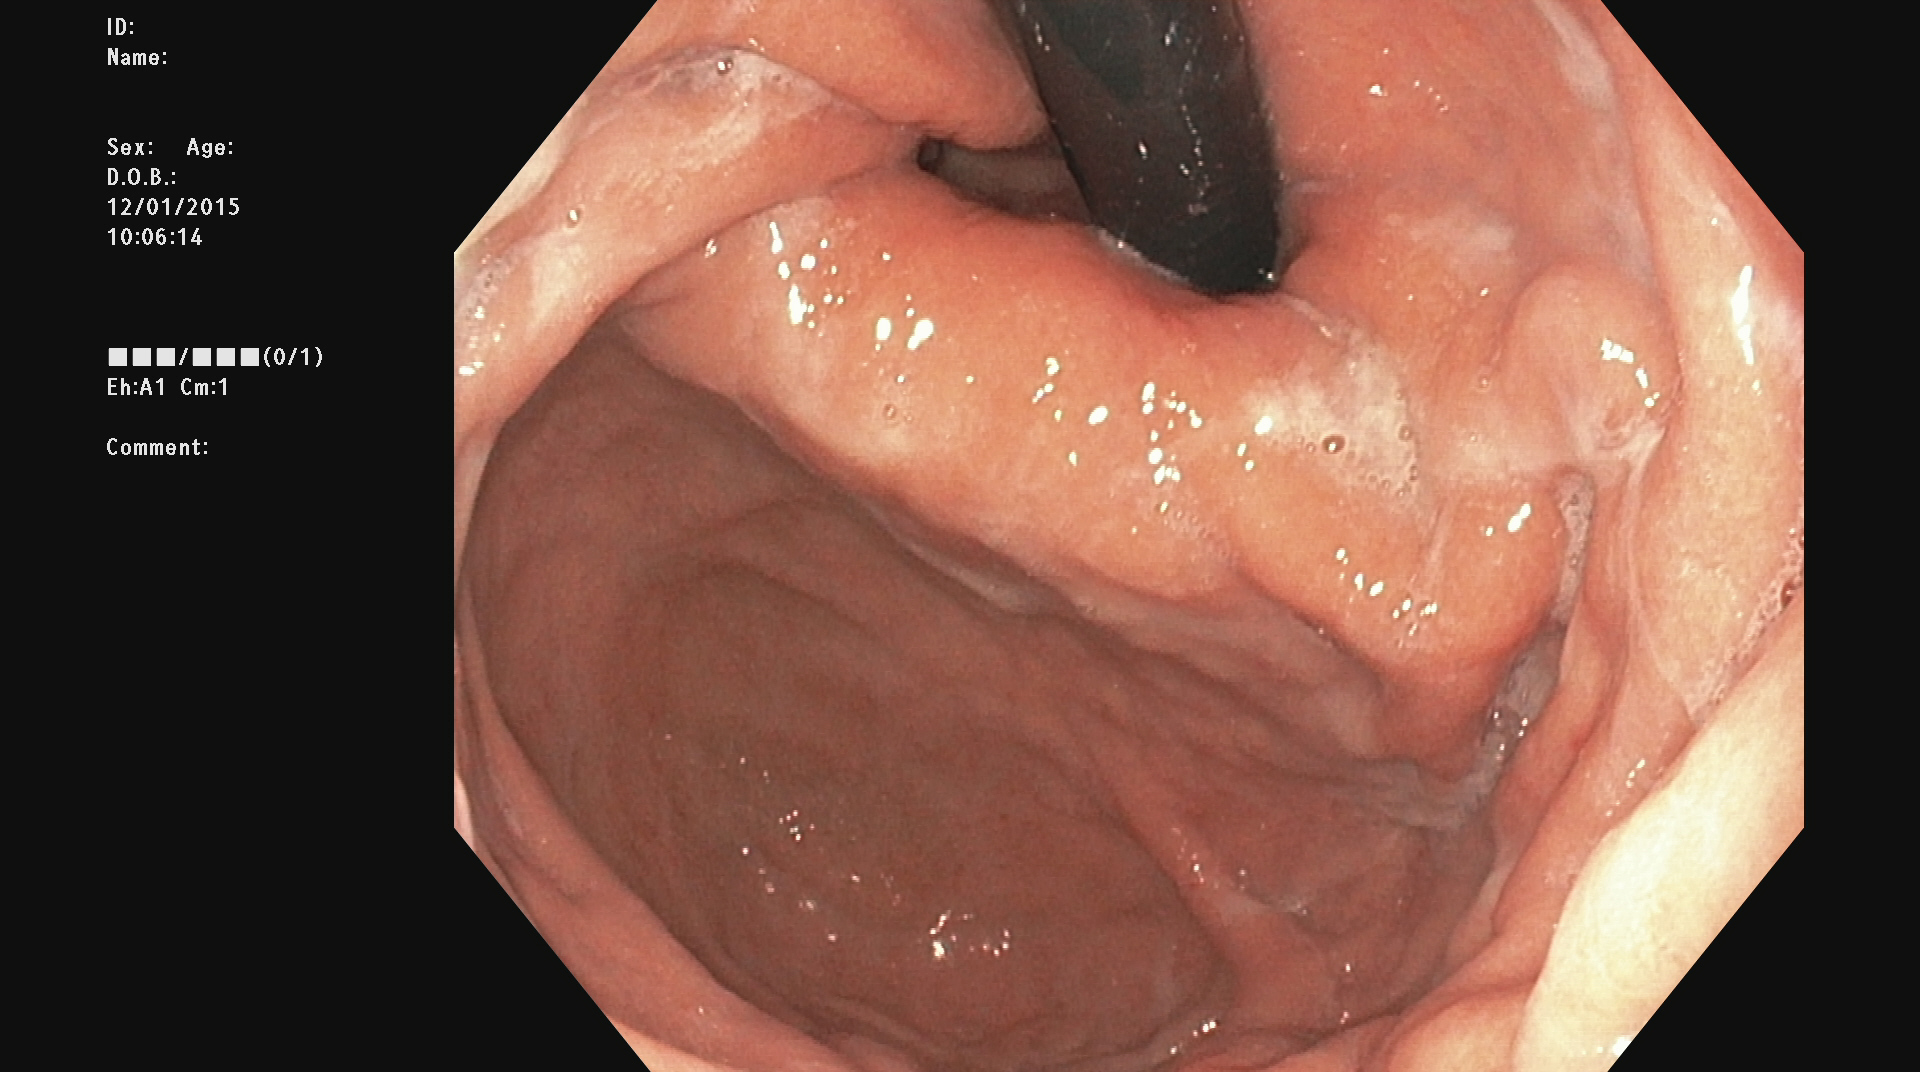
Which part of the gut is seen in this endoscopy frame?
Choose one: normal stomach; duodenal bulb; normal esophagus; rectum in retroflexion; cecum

normal stomach